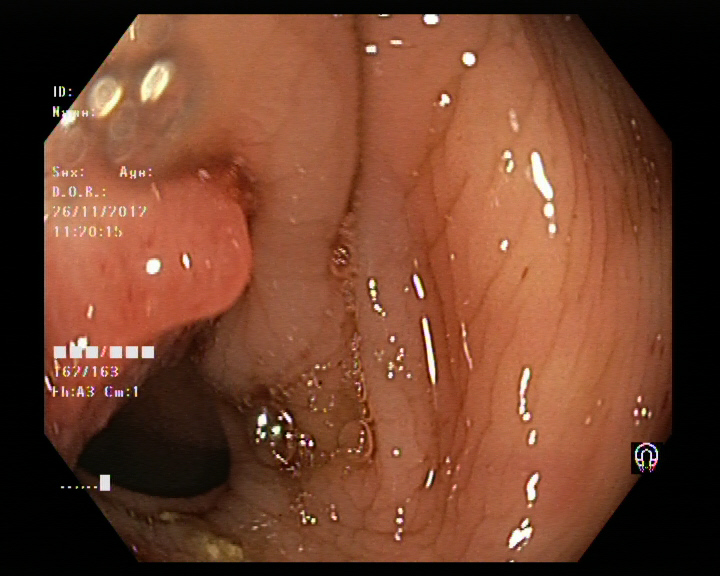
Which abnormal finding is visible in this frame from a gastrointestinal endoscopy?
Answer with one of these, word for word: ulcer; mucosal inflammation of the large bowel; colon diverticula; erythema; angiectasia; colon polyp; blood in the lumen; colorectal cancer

colon polyp